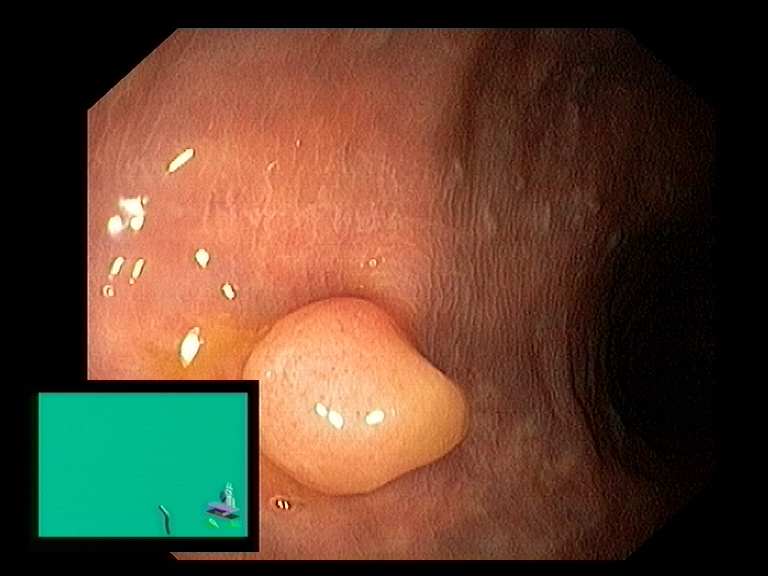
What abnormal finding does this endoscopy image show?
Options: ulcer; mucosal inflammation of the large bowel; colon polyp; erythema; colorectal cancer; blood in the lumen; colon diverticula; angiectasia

colon polyp